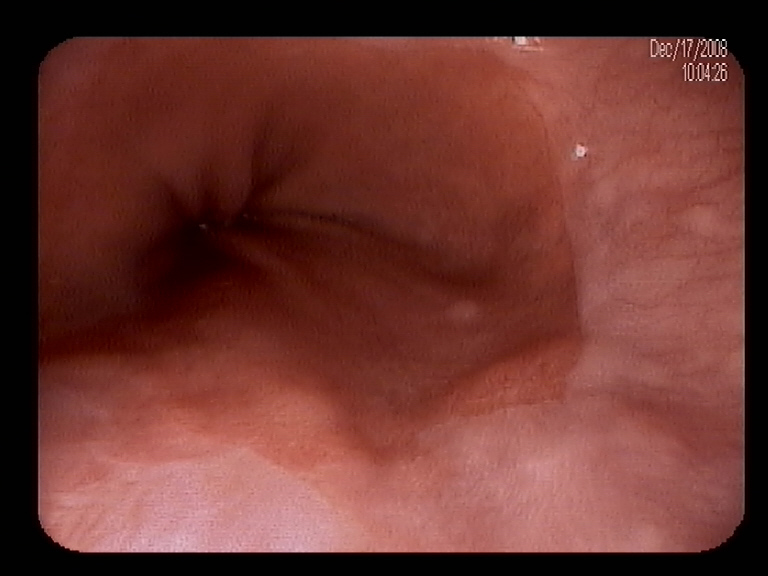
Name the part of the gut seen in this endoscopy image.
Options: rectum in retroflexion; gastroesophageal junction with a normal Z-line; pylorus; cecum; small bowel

gastroesophageal junction with a normal Z-line